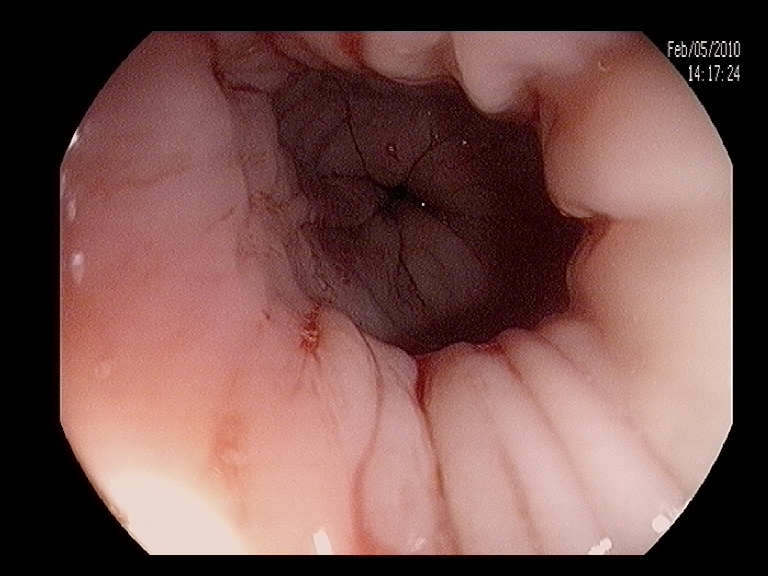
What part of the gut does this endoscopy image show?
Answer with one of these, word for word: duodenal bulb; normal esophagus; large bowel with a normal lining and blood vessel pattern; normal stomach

normal stomach